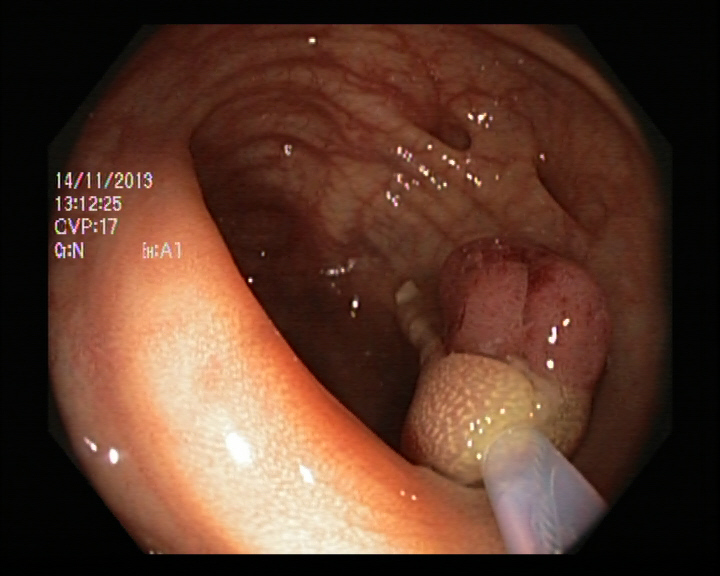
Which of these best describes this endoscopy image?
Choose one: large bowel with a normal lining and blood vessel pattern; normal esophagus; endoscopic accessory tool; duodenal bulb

endoscopic accessory tool